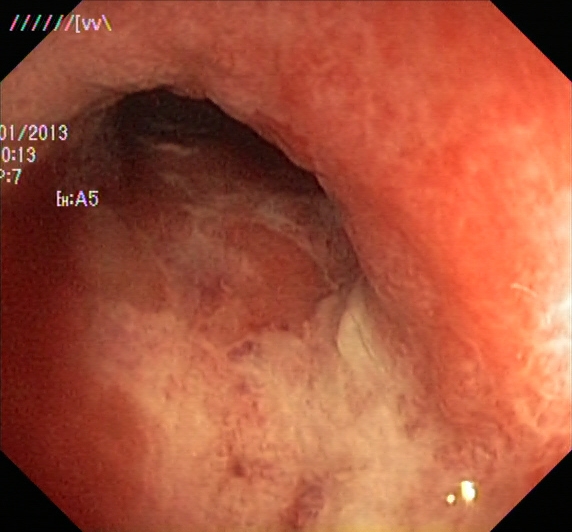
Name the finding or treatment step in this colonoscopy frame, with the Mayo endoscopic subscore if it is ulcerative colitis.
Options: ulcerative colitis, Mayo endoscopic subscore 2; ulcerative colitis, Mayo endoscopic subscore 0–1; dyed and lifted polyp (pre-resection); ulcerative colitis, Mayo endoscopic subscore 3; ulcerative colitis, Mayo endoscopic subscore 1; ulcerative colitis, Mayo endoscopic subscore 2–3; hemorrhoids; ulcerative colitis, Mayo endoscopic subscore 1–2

ulcerative colitis, Mayo endoscopic subscore 2